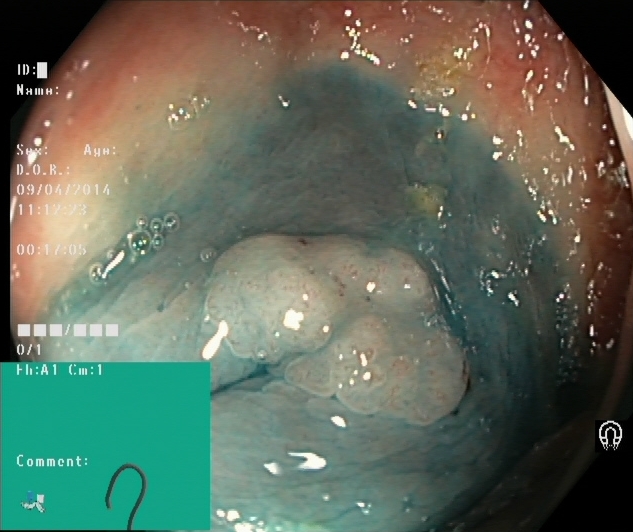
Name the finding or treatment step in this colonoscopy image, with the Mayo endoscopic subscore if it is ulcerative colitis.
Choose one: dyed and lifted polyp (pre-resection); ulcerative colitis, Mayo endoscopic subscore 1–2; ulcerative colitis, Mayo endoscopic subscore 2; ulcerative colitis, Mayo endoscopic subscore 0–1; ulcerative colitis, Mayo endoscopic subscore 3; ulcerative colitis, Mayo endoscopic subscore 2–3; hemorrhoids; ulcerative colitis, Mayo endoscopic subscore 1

dyed and lifted polyp (pre-resection)